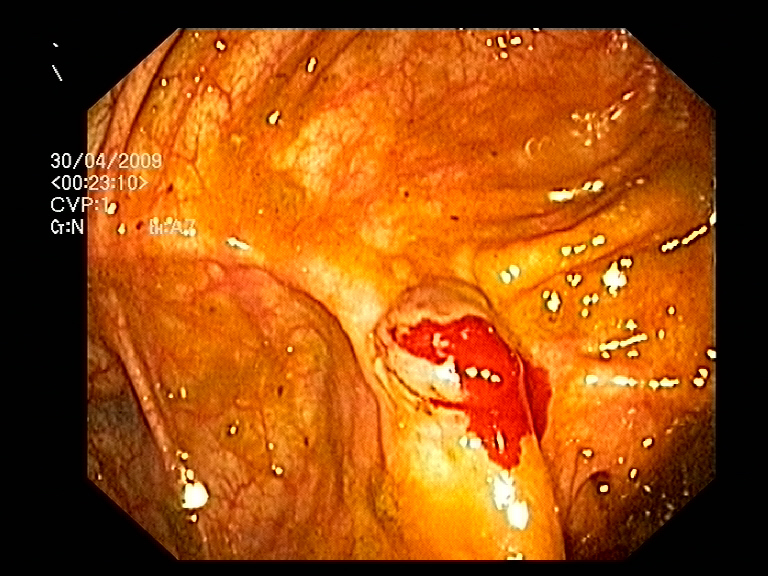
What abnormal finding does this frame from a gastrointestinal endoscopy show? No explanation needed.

blood in the lumen